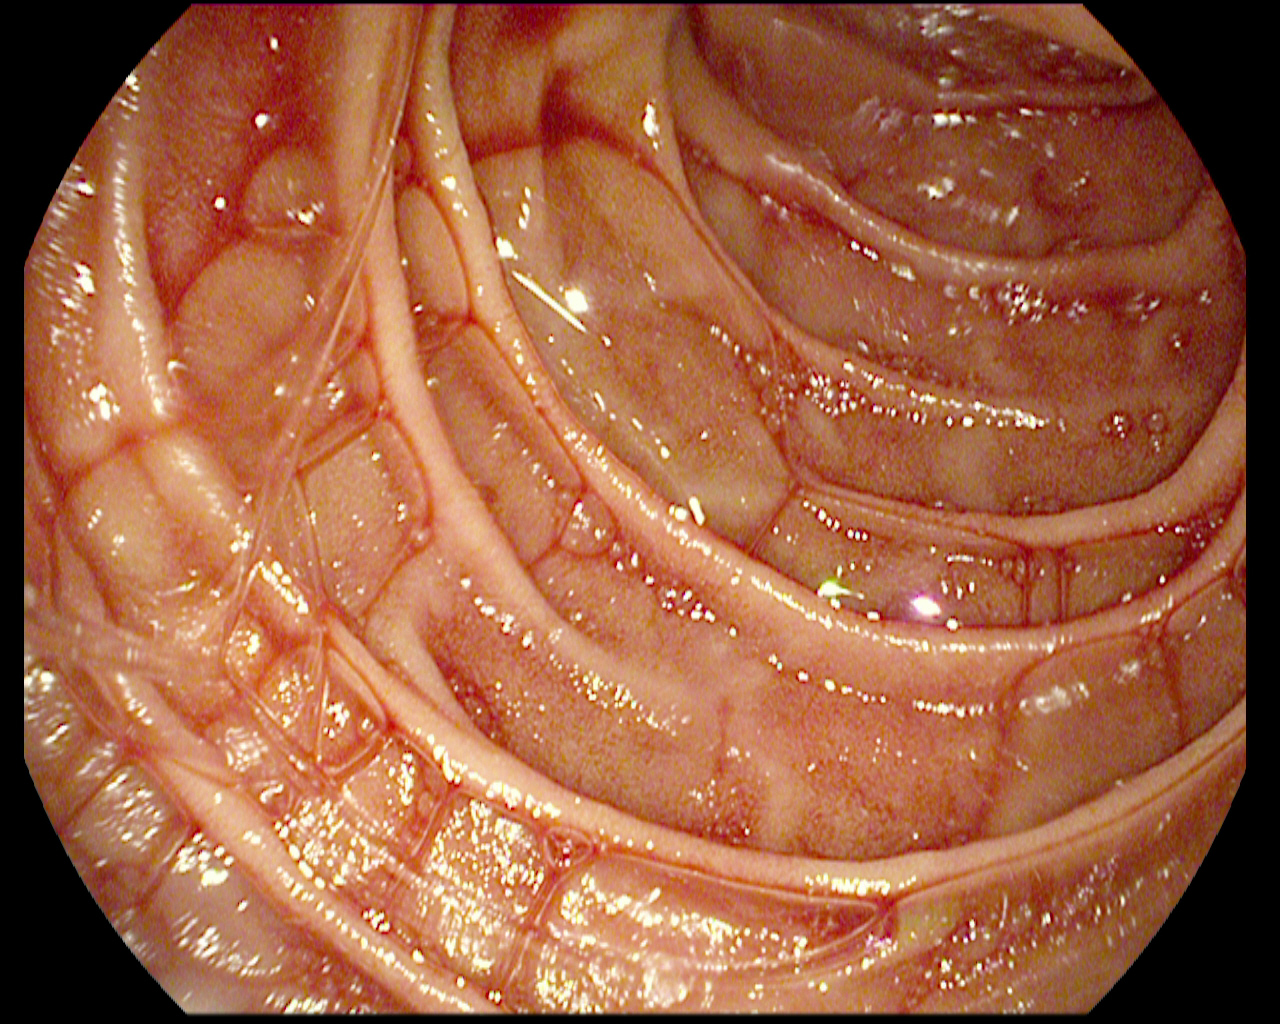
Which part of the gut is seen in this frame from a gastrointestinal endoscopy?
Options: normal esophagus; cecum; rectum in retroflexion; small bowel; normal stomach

small bowel